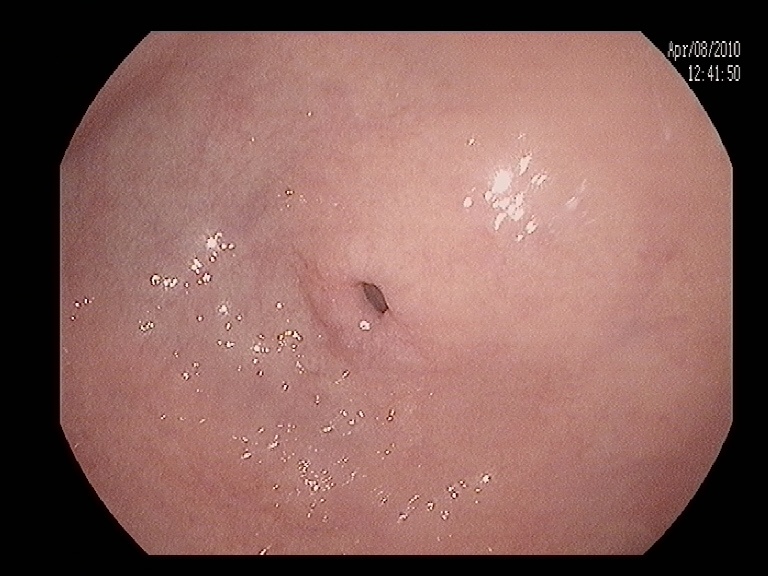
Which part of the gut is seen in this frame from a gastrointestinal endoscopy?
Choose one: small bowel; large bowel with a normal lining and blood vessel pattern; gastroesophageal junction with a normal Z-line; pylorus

pylorus